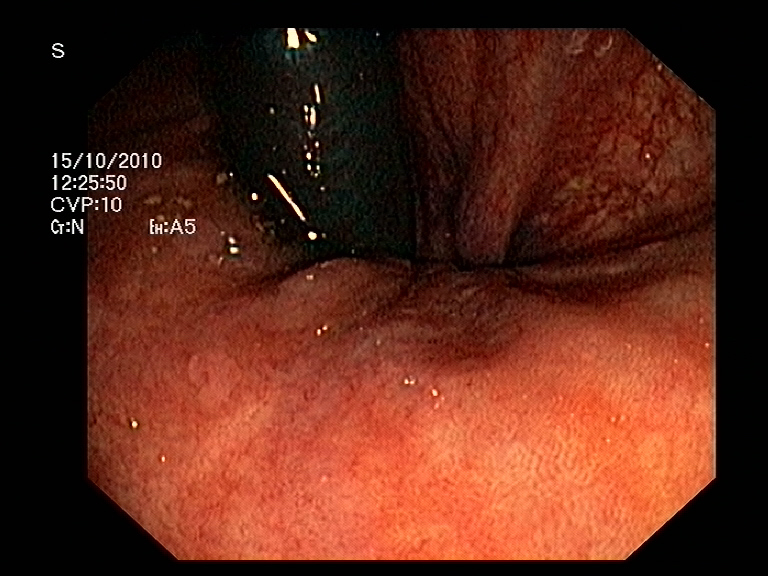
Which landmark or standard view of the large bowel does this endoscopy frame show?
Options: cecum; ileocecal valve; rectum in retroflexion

rectum in retroflexion